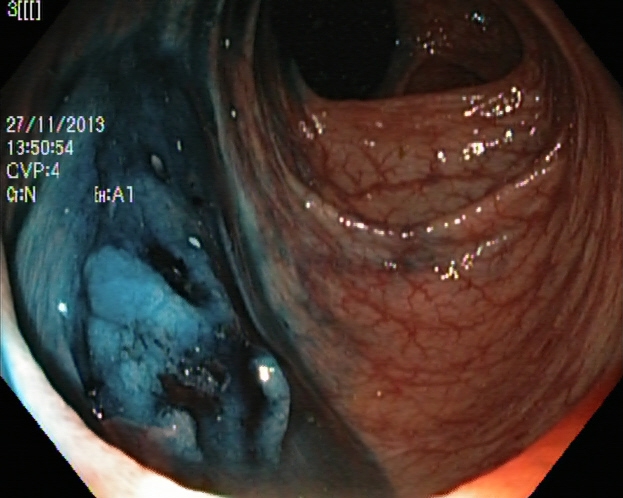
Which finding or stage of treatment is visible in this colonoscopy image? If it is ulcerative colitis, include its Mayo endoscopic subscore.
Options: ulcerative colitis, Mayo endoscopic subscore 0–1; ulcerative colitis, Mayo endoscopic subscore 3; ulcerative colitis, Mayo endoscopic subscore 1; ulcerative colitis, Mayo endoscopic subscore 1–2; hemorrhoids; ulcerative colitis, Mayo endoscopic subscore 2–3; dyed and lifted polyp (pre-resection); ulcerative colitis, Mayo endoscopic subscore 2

dyed and lifted polyp (pre-resection)